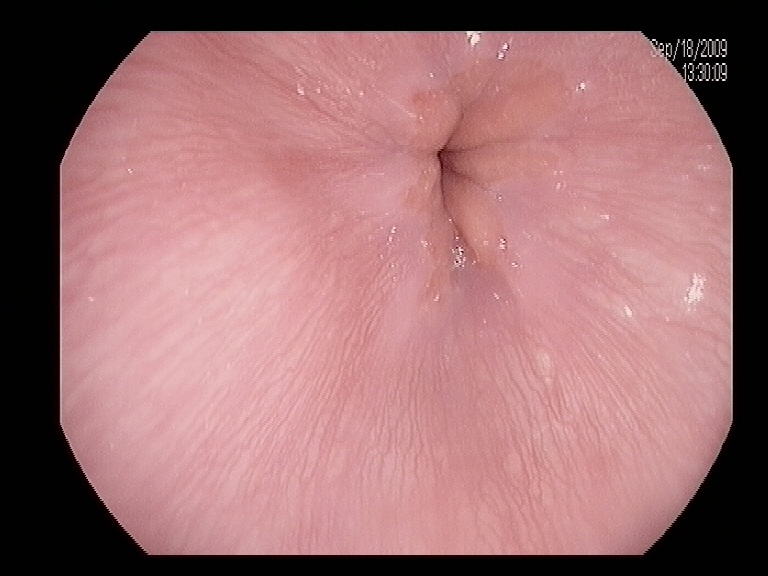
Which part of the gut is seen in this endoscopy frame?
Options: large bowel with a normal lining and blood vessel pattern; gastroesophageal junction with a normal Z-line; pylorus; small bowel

gastroesophageal junction with a normal Z-line